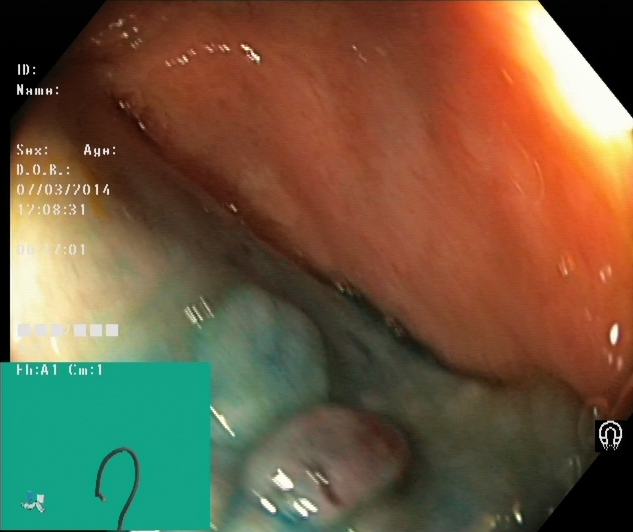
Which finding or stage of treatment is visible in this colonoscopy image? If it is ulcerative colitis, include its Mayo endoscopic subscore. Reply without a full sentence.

dyed and lifted polyp (pre-resection)